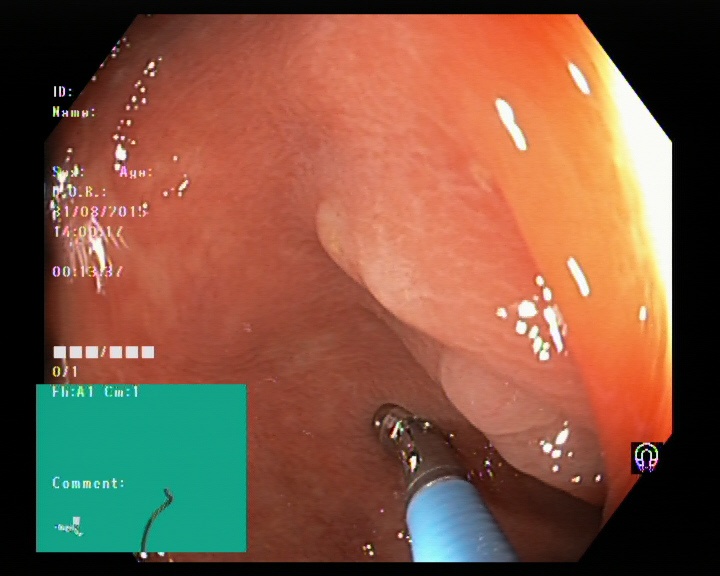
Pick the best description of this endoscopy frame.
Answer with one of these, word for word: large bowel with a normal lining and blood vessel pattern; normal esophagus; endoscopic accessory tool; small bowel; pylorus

endoscopic accessory tool